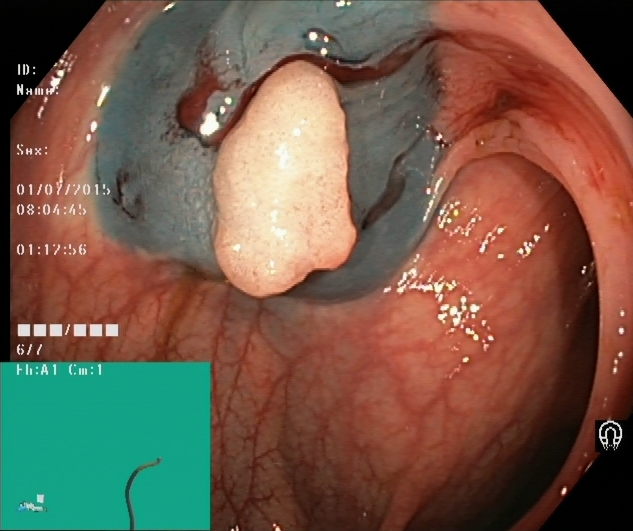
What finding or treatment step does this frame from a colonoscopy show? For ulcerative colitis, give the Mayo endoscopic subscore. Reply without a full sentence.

dyed and lifted polyp (pre-resection)